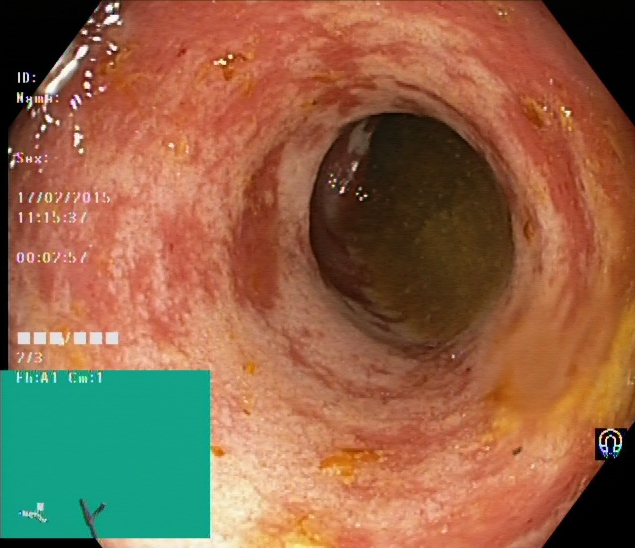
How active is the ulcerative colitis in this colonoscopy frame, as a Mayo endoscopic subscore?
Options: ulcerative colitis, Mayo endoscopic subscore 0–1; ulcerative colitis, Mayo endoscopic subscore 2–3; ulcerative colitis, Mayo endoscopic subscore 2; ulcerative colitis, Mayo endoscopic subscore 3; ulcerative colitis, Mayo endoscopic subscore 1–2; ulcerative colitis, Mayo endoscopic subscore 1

ulcerative colitis, Mayo endoscopic subscore 2